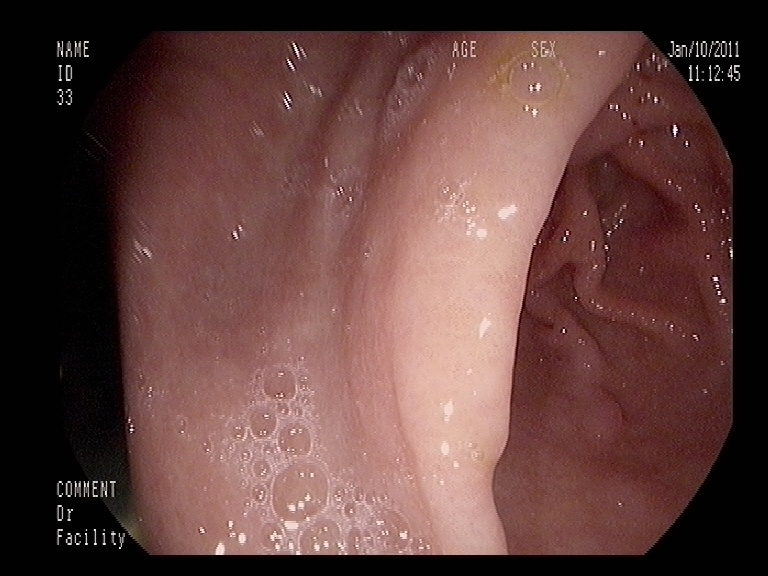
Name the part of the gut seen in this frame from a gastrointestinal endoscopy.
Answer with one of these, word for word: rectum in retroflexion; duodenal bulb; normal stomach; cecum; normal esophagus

normal stomach